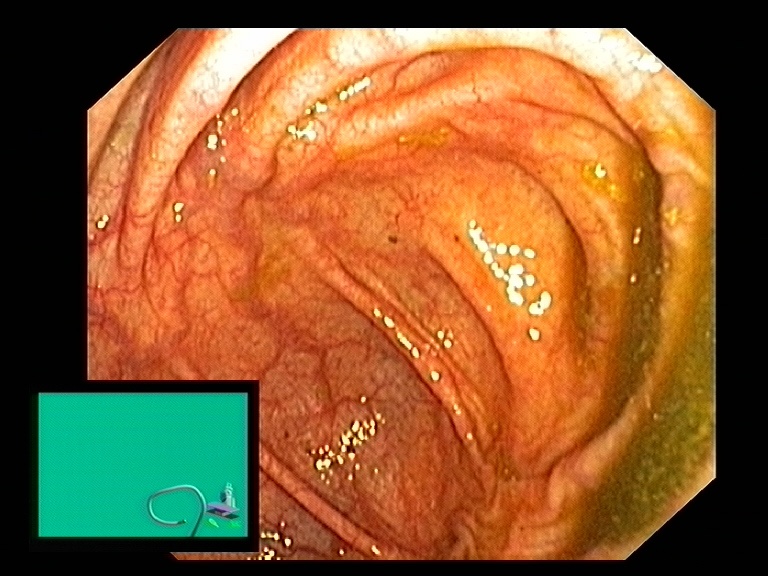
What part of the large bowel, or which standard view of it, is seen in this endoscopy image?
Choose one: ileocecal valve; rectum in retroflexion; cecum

cecum